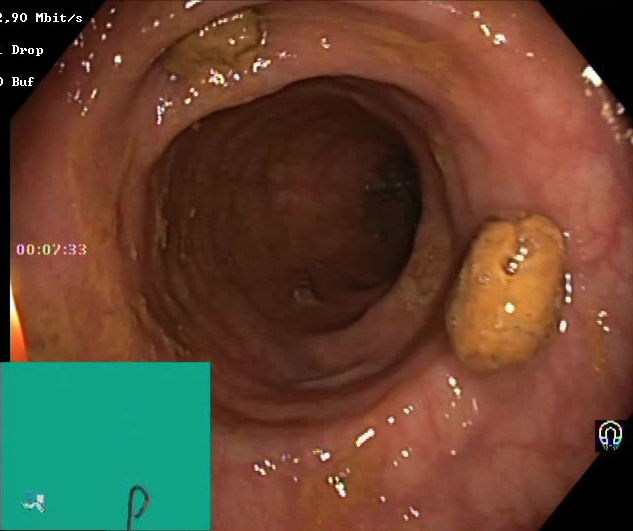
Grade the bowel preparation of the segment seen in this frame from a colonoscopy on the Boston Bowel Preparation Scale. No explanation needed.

Boston Bowel Preparation Scale score 2–3 (adequate preparation)